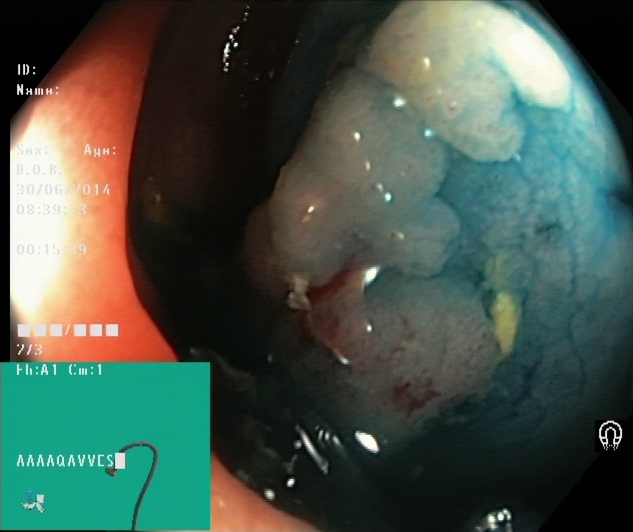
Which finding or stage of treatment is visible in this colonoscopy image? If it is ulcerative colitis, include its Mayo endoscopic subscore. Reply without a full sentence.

dyed and lifted polyp (pre-resection)